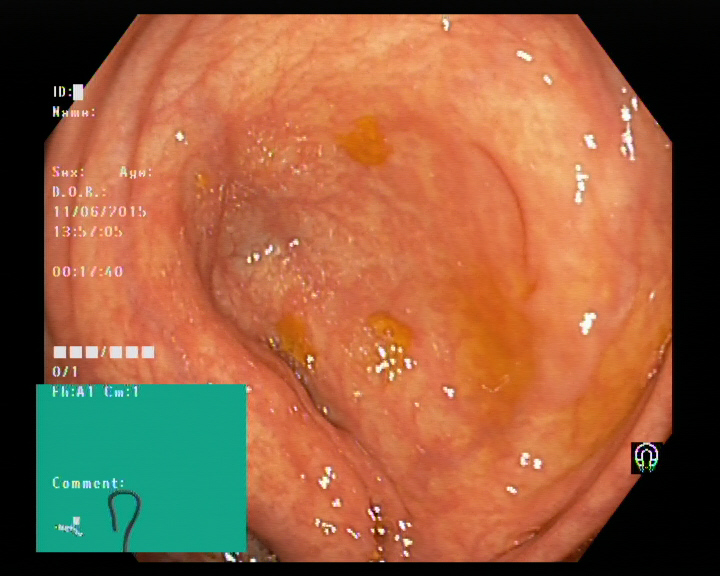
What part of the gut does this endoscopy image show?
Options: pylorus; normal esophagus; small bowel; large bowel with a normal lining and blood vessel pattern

large bowel with a normal lining and blood vessel pattern